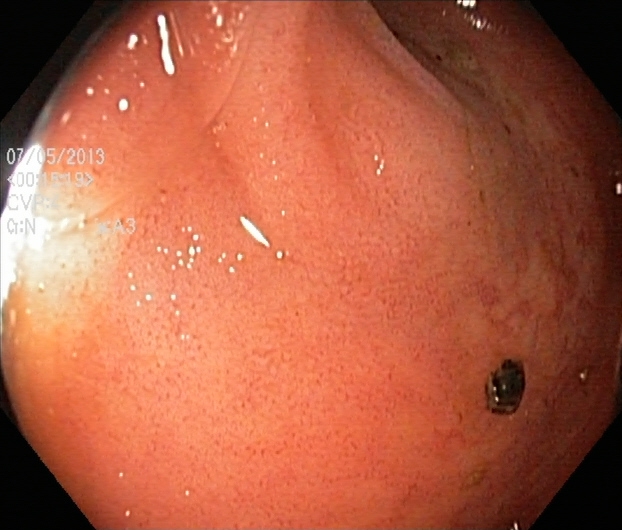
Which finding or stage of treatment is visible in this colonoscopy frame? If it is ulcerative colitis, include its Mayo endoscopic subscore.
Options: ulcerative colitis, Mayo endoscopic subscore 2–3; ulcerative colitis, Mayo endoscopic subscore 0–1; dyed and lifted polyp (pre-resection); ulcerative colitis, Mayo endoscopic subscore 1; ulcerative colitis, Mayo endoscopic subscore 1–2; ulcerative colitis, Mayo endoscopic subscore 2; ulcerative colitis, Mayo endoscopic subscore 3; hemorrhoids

ulcerative colitis, Mayo endoscopic subscore 2